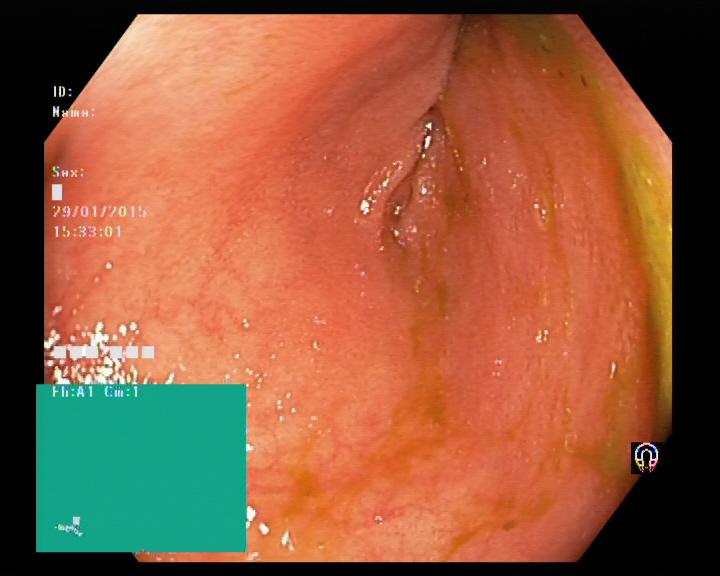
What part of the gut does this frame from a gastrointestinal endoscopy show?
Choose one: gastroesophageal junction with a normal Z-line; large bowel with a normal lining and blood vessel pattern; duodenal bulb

large bowel with a normal lining and blood vessel pattern